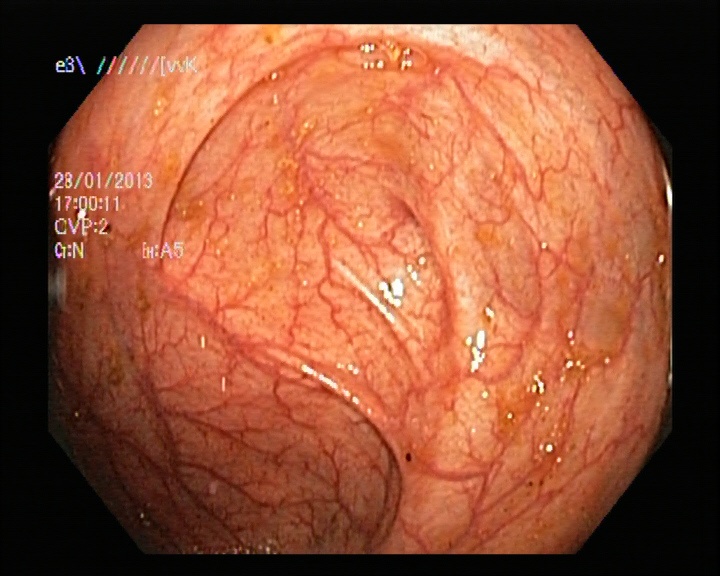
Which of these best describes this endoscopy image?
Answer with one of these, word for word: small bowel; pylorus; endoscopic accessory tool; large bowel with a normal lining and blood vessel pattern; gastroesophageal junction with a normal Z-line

large bowel with a normal lining and blood vessel pattern